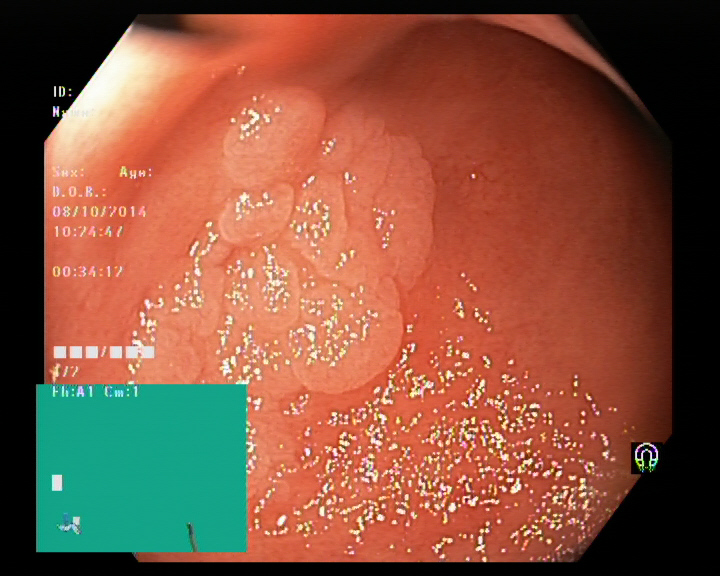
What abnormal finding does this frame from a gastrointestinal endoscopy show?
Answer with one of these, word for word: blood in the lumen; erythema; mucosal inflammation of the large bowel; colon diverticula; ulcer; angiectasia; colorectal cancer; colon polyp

colon polyp